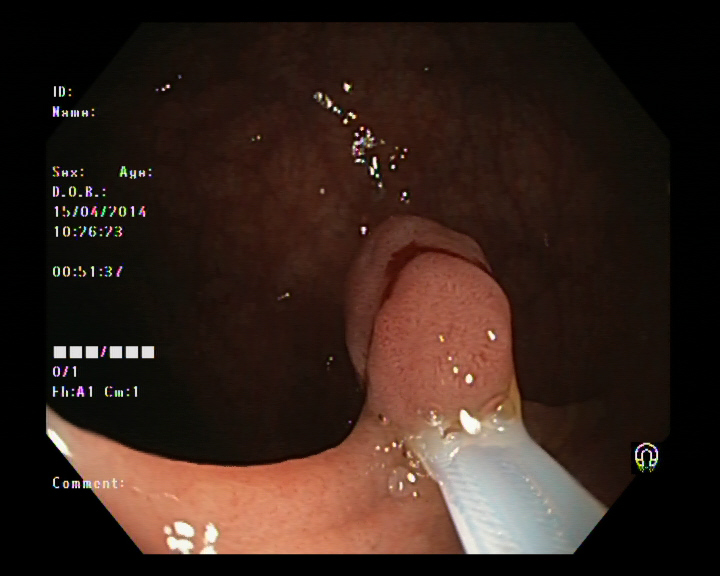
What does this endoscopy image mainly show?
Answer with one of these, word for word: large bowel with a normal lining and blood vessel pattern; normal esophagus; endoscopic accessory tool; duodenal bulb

endoscopic accessory tool